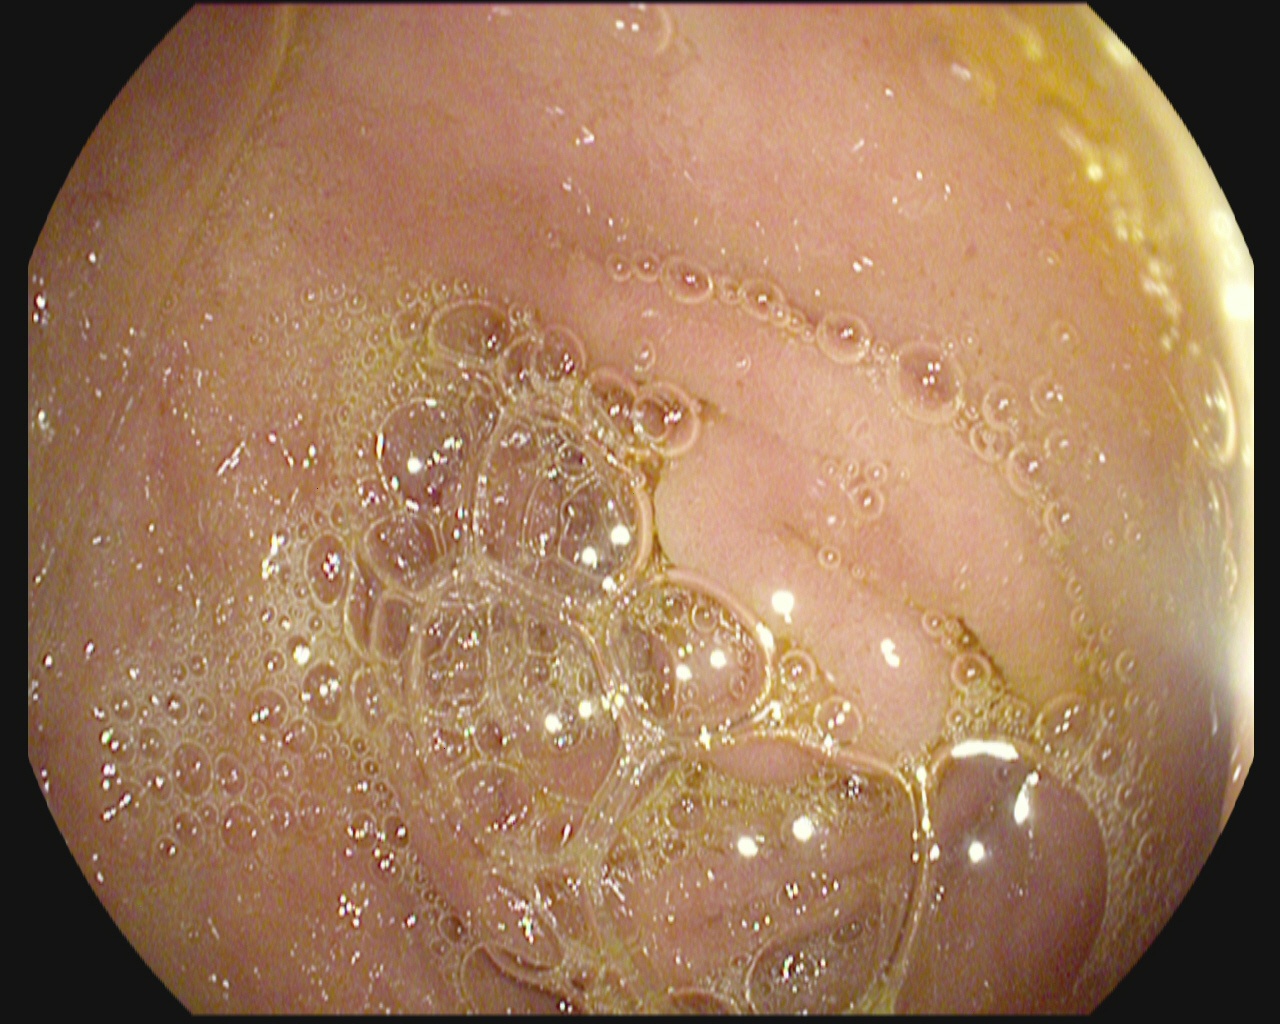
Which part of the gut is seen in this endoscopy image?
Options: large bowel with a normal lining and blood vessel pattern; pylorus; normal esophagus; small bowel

small bowel